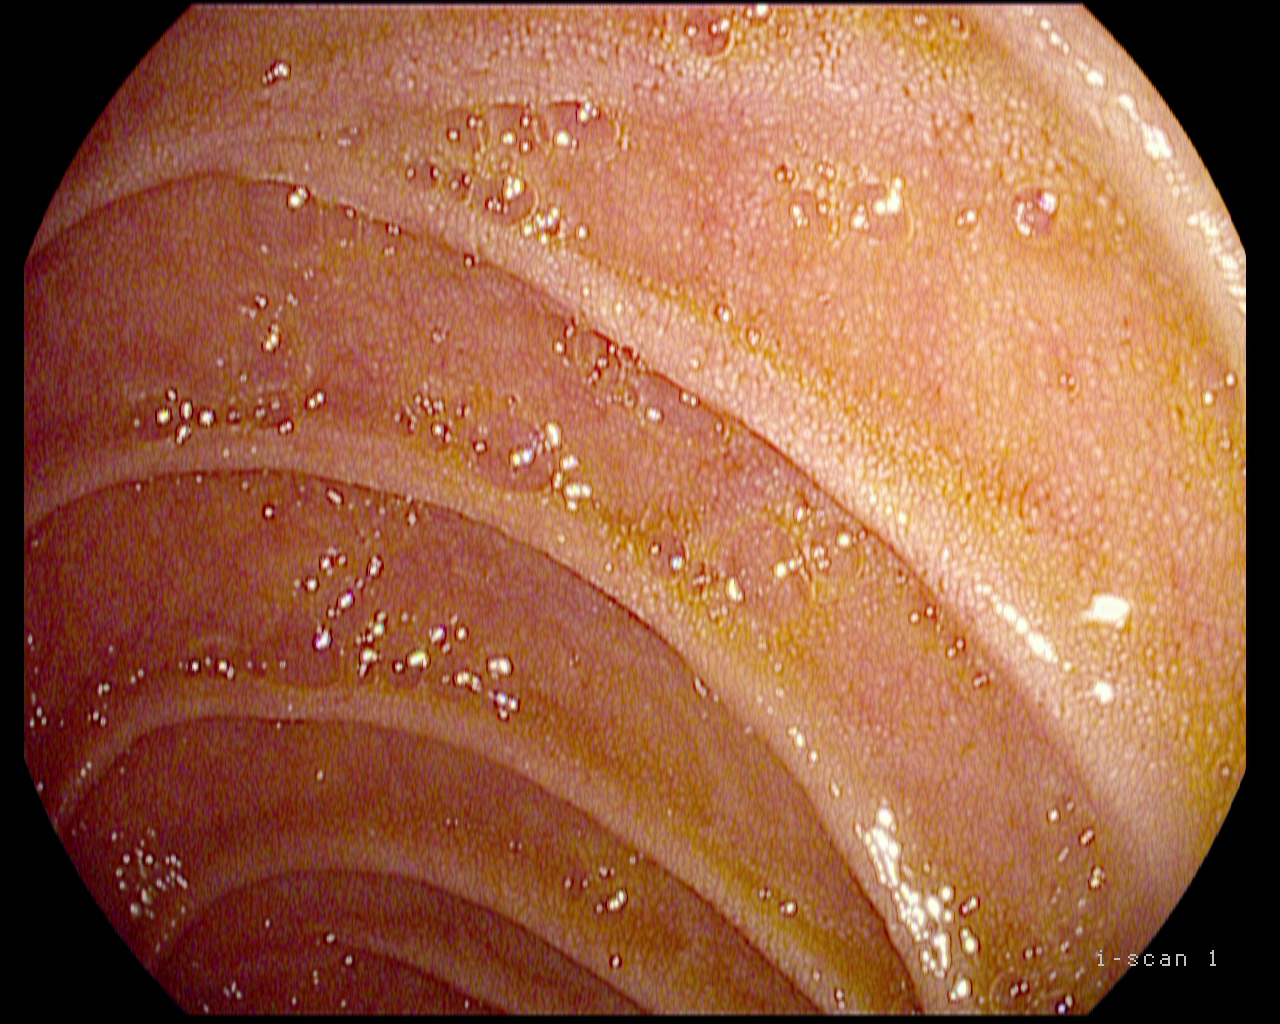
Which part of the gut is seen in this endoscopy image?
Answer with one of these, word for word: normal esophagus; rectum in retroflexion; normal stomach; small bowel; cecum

small bowel